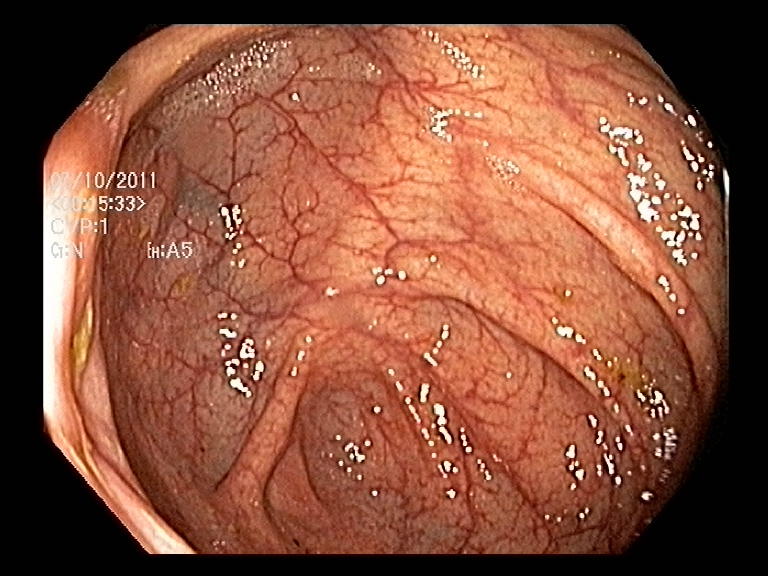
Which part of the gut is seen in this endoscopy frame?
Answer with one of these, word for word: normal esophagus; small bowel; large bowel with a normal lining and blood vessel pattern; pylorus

large bowel with a normal lining and blood vessel pattern